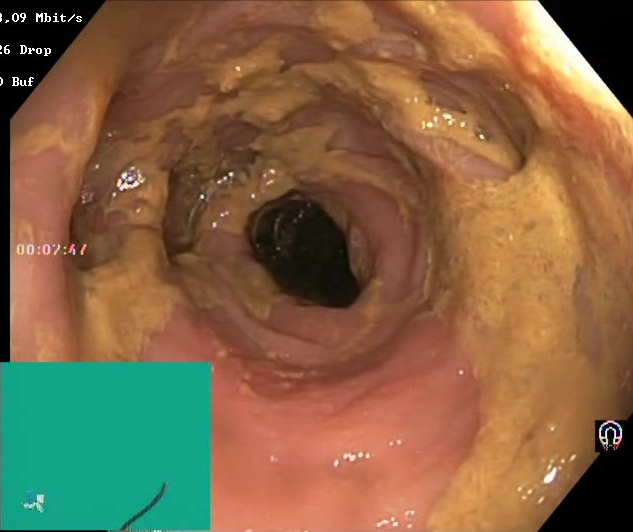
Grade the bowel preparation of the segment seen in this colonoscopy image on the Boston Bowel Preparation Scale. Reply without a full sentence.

Boston Bowel Preparation Scale score 0–1 (inadequate preparation)